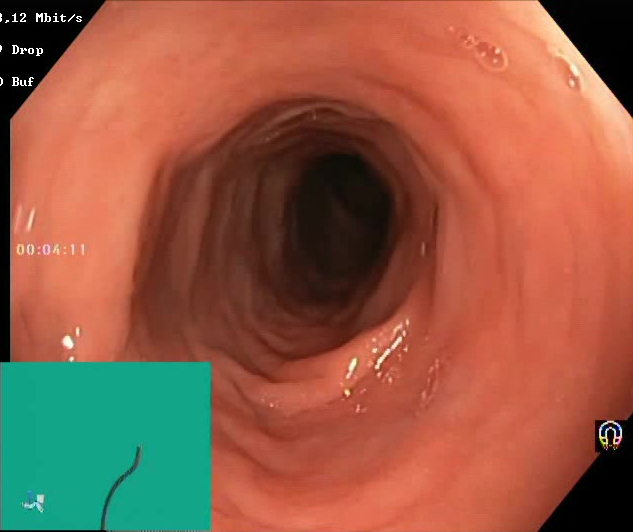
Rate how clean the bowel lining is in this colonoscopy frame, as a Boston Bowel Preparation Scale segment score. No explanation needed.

Boston Bowel Preparation Scale score 2–3 (adequate preparation)